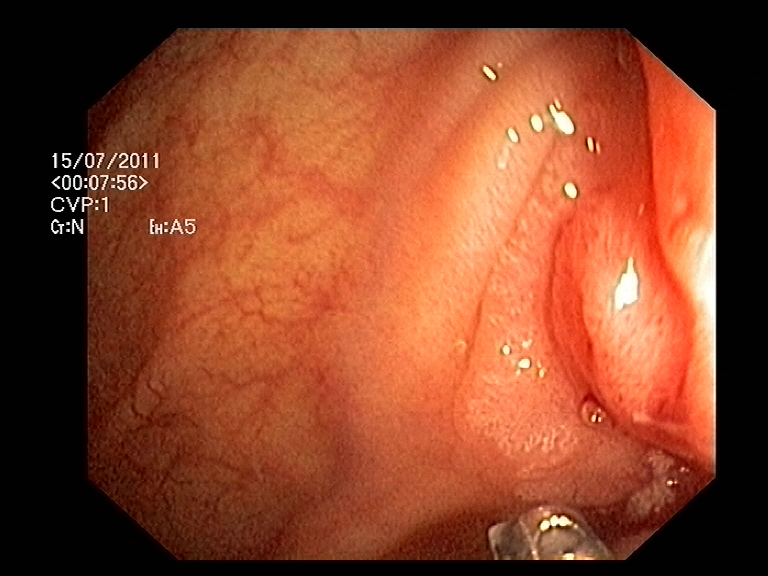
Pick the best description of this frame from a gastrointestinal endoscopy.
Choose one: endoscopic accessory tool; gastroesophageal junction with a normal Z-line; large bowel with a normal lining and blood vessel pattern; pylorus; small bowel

endoscopic accessory tool